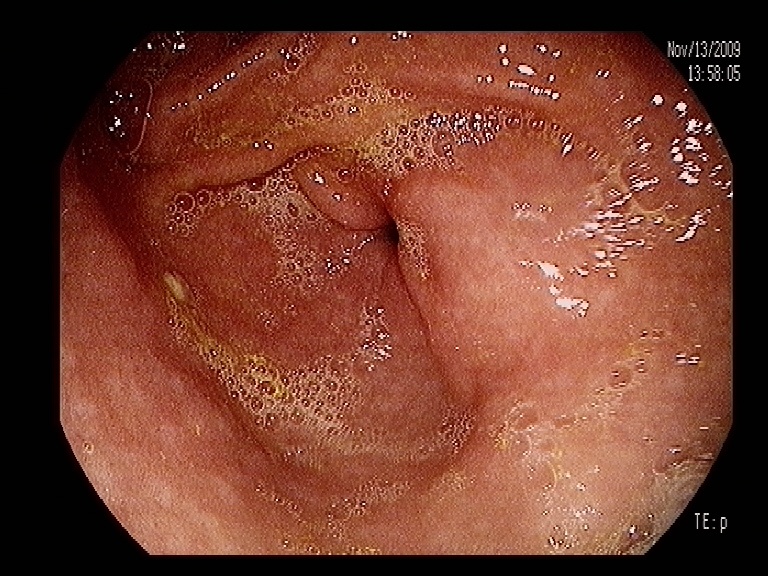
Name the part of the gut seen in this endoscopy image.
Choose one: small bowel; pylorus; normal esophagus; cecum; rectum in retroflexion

pylorus